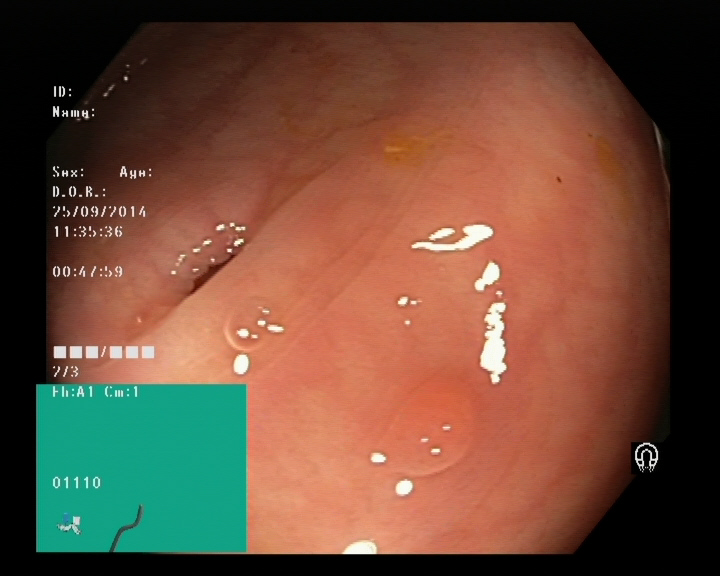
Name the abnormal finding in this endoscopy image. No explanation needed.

colon polyp